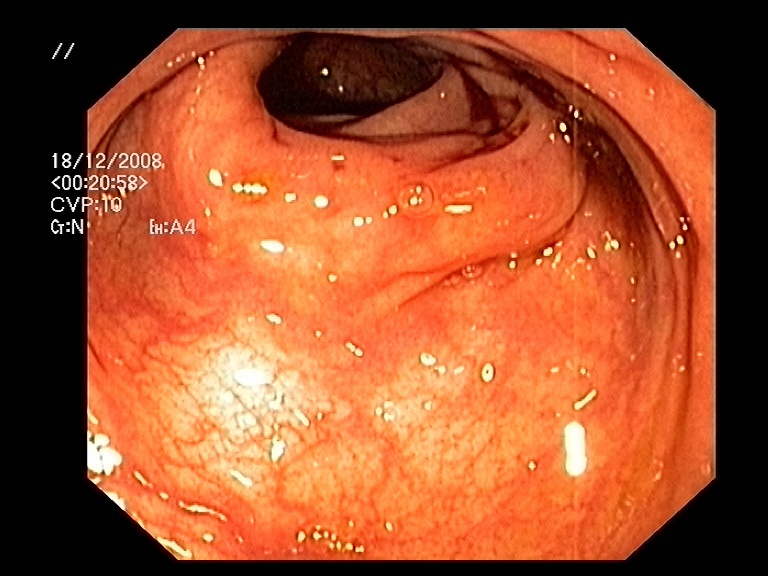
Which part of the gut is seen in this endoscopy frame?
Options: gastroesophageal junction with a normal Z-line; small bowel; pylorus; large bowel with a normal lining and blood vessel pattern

large bowel with a normal lining and blood vessel pattern